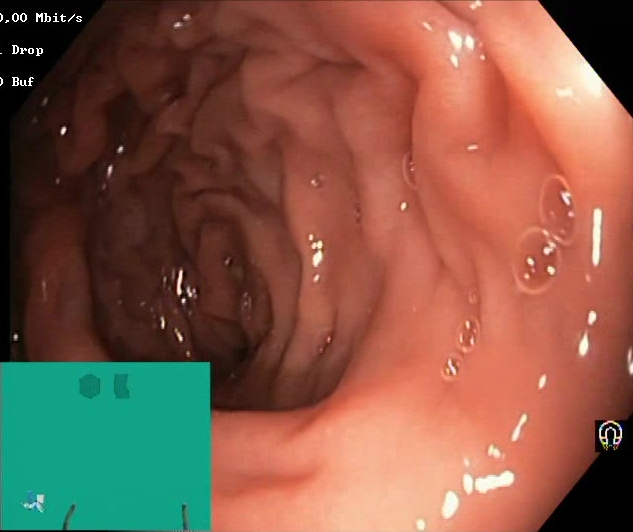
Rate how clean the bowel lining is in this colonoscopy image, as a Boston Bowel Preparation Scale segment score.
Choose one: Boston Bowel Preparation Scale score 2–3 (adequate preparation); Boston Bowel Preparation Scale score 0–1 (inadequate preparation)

Boston Bowel Preparation Scale score 2–3 (adequate preparation)